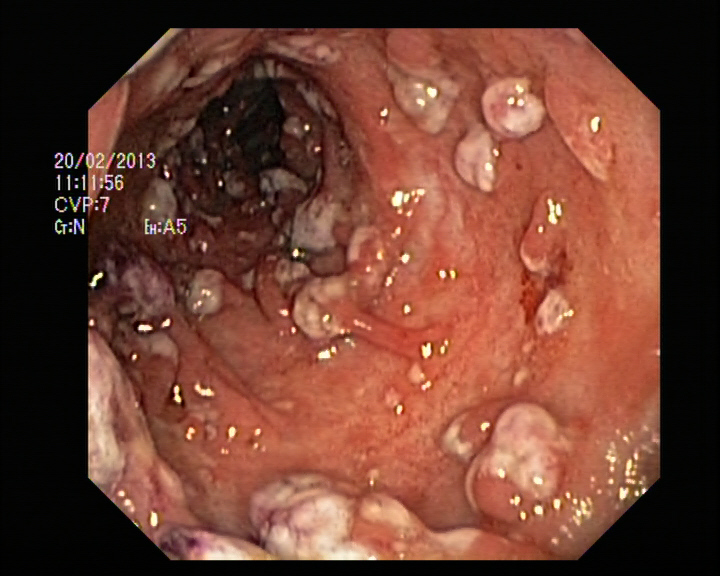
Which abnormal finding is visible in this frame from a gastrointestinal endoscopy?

colon polyp